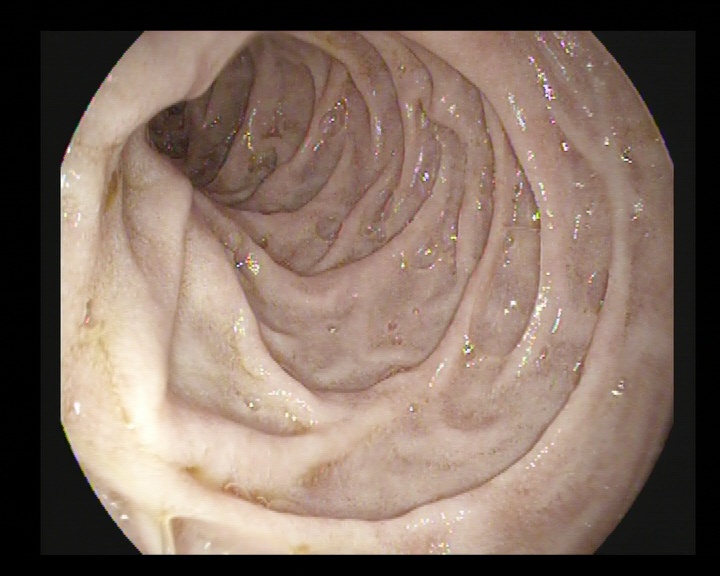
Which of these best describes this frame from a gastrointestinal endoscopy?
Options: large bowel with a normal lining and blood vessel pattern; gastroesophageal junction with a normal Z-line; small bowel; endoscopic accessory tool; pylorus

small bowel